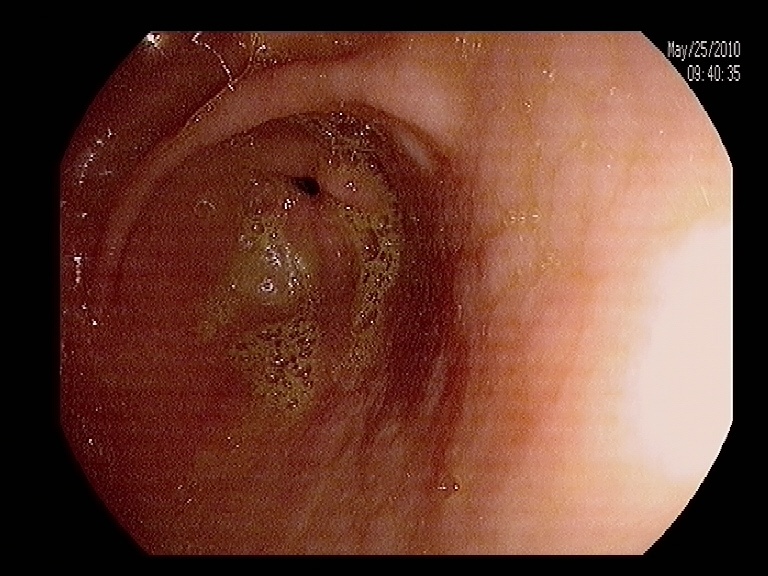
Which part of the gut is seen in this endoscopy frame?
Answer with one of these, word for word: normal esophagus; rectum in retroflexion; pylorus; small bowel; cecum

pylorus